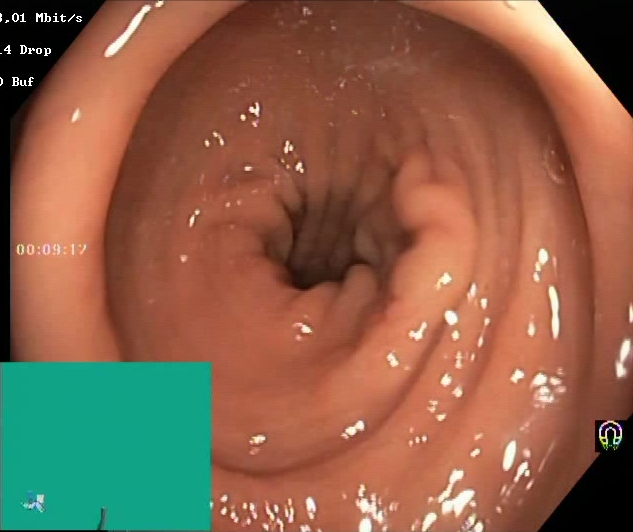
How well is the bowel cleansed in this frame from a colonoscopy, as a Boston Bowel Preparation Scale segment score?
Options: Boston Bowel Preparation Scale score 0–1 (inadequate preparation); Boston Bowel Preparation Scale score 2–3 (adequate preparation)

Boston Bowel Preparation Scale score 2–3 (adequate preparation)